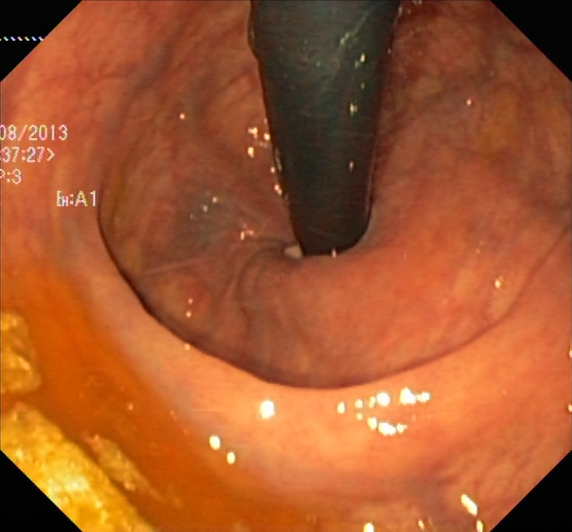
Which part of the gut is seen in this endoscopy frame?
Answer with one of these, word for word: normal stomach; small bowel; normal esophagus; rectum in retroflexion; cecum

rectum in retroflexion